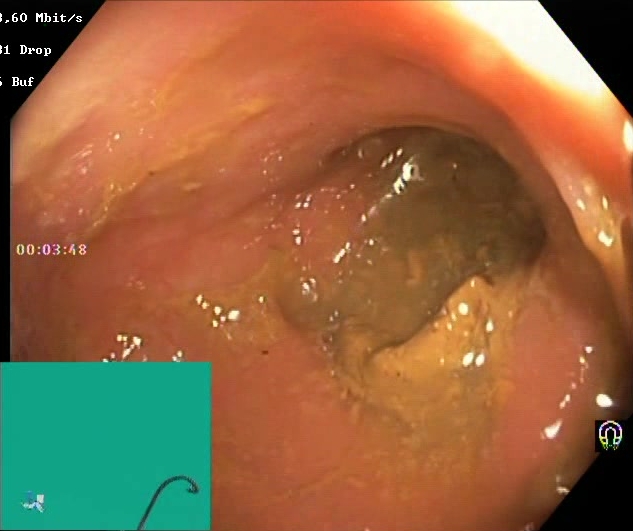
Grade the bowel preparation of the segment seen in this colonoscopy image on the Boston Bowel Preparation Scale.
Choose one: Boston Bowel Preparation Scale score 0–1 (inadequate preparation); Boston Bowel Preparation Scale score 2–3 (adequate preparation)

Boston Bowel Preparation Scale score 0–1 (inadequate preparation)